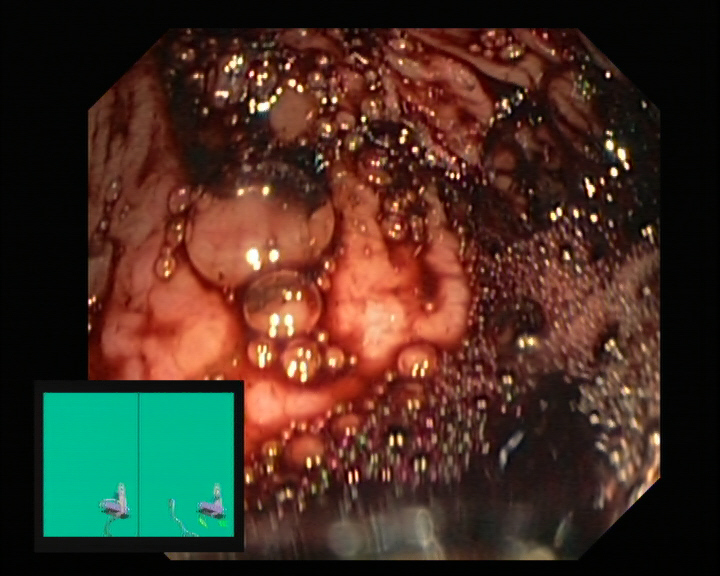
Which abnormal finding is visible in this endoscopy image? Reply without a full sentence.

colorectal cancer